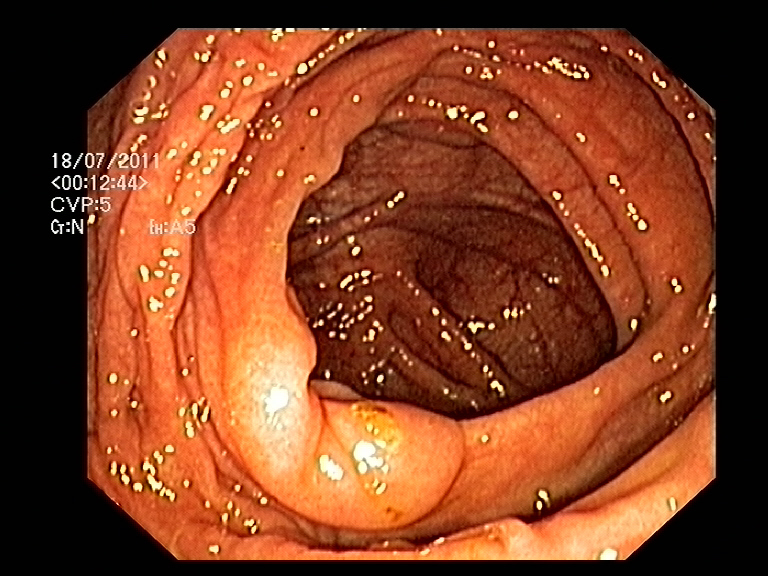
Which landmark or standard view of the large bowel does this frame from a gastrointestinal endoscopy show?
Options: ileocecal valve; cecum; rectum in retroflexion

ileocecal valve